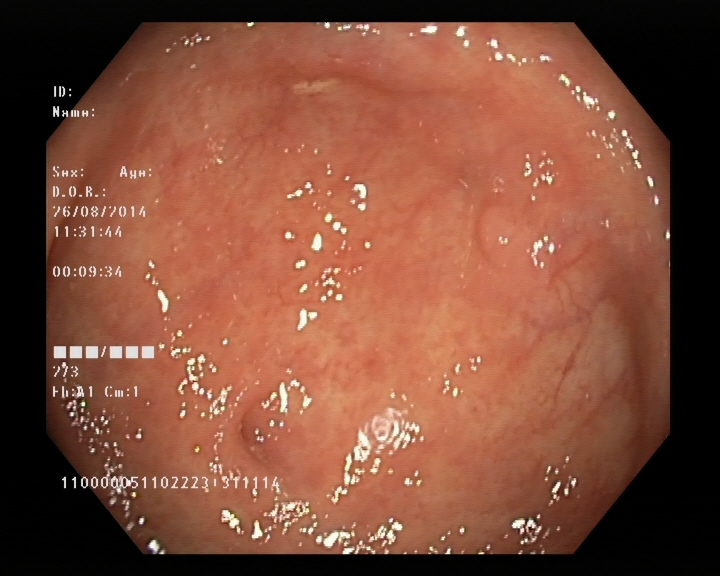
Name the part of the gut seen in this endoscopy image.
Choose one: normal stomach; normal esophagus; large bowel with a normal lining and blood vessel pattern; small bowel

large bowel with a normal lining and blood vessel pattern